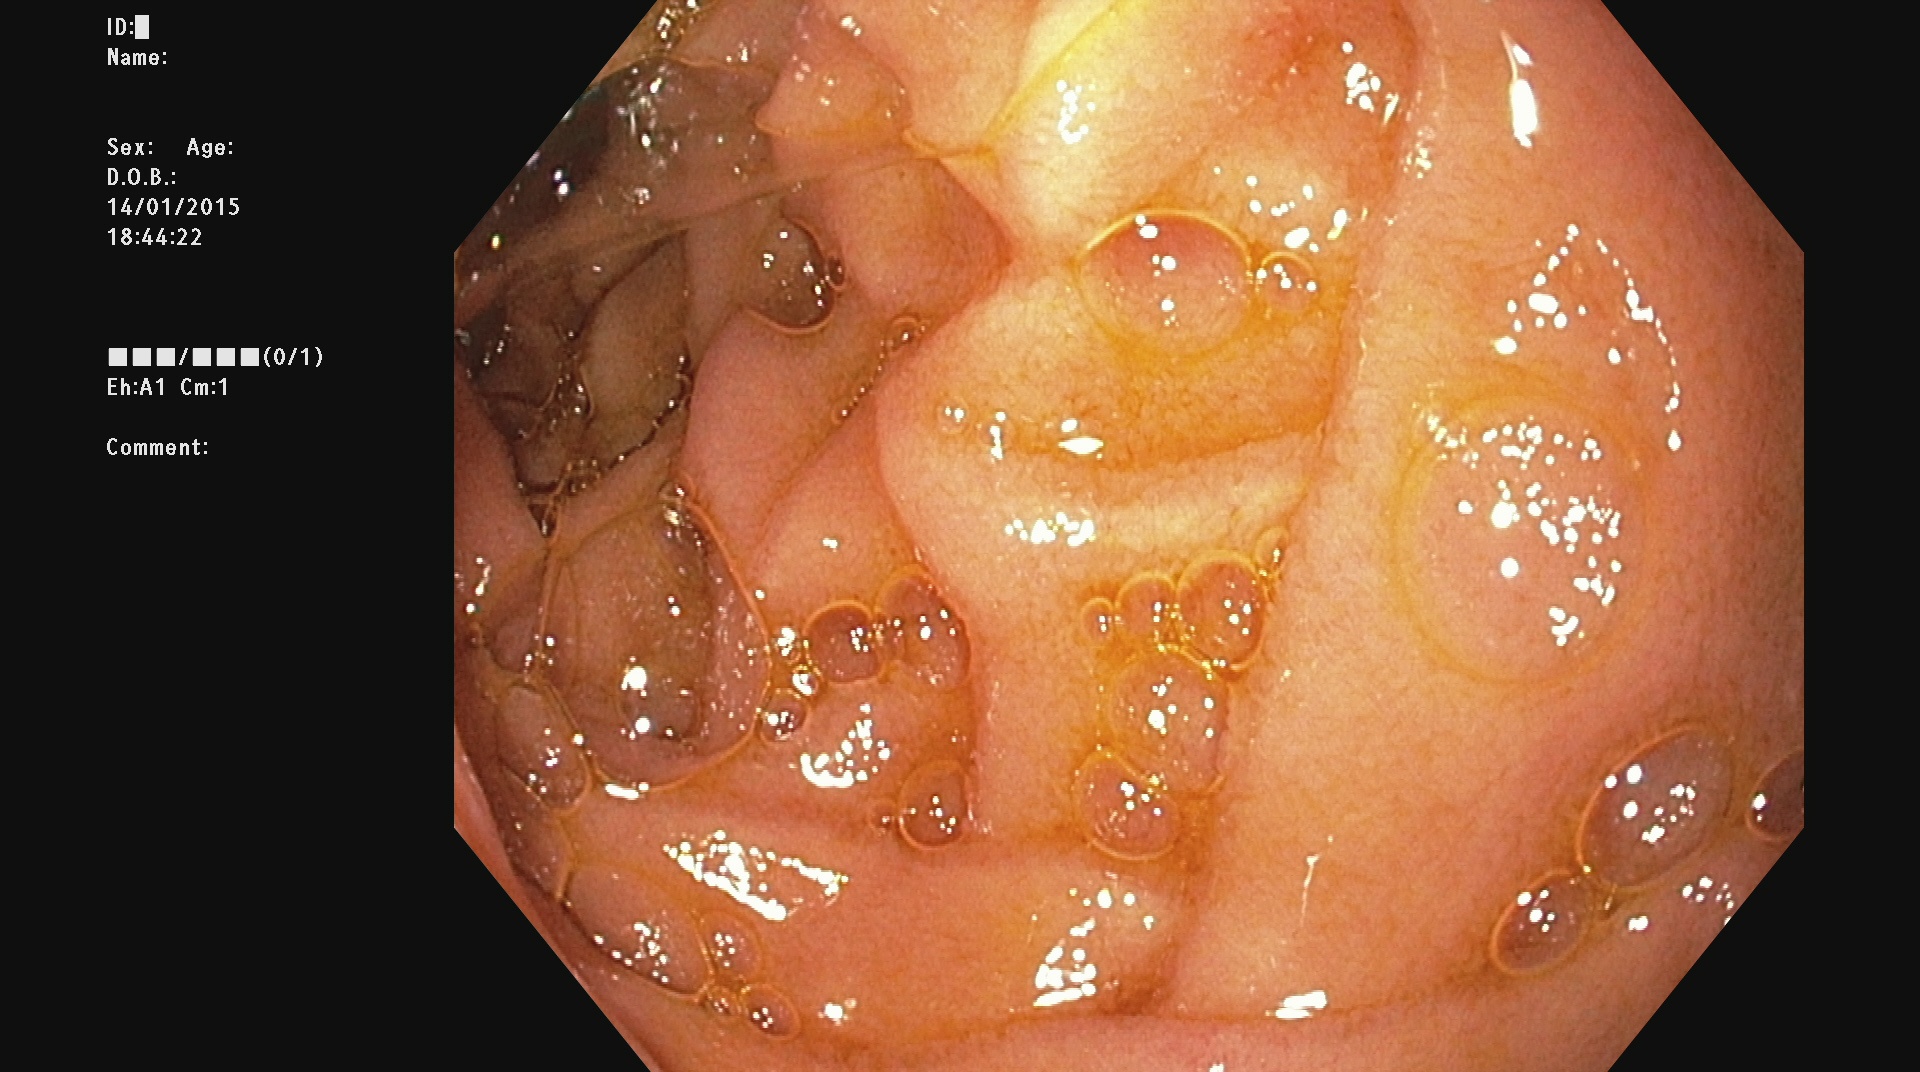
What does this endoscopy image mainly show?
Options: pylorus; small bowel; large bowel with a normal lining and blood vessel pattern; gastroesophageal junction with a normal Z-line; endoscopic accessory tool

small bowel